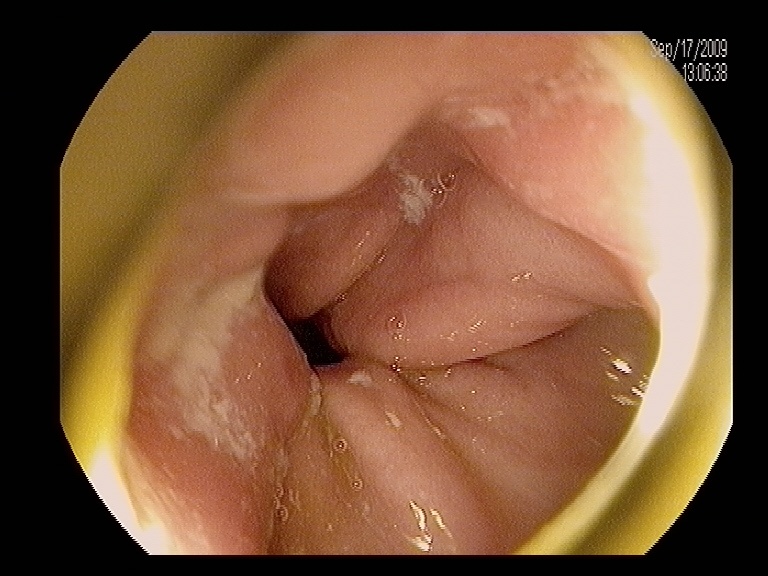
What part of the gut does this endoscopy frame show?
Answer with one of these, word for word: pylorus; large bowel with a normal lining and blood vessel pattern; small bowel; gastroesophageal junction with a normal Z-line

gastroesophageal junction with a normal Z-line